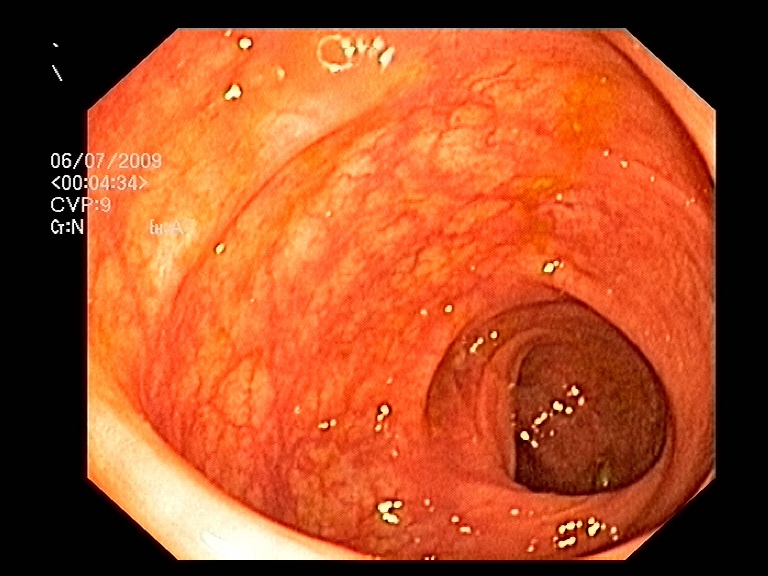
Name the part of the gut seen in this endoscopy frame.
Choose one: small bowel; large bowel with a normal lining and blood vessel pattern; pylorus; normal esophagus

large bowel with a normal lining and blood vessel pattern